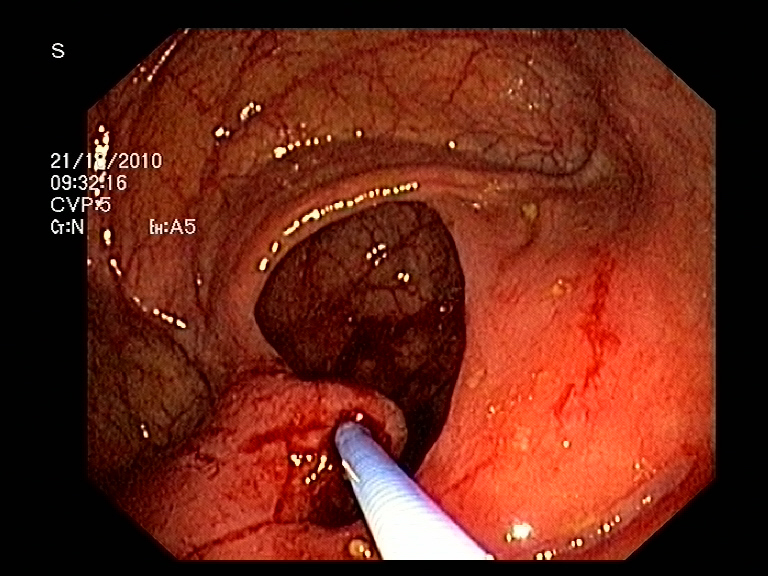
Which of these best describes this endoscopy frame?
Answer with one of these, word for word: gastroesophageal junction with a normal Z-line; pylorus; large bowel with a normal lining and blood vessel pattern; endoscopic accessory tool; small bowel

endoscopic accessory tool